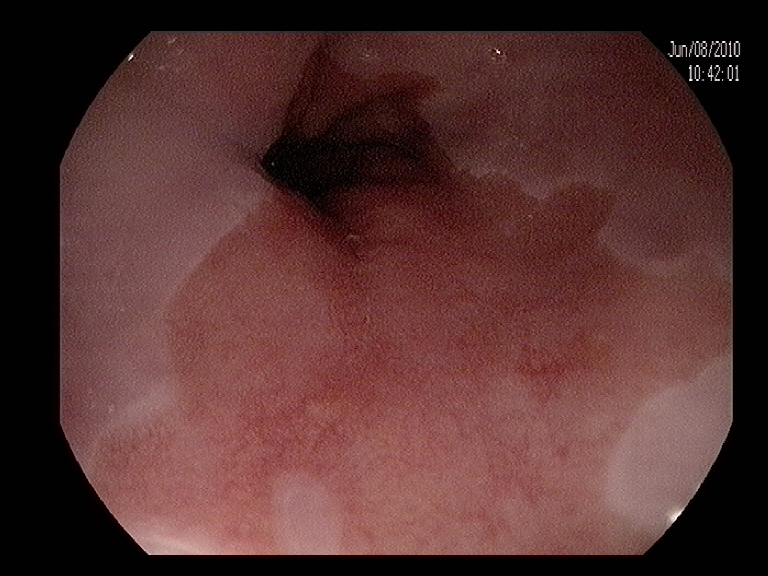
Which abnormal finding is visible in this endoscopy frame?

Barrett's esophagus